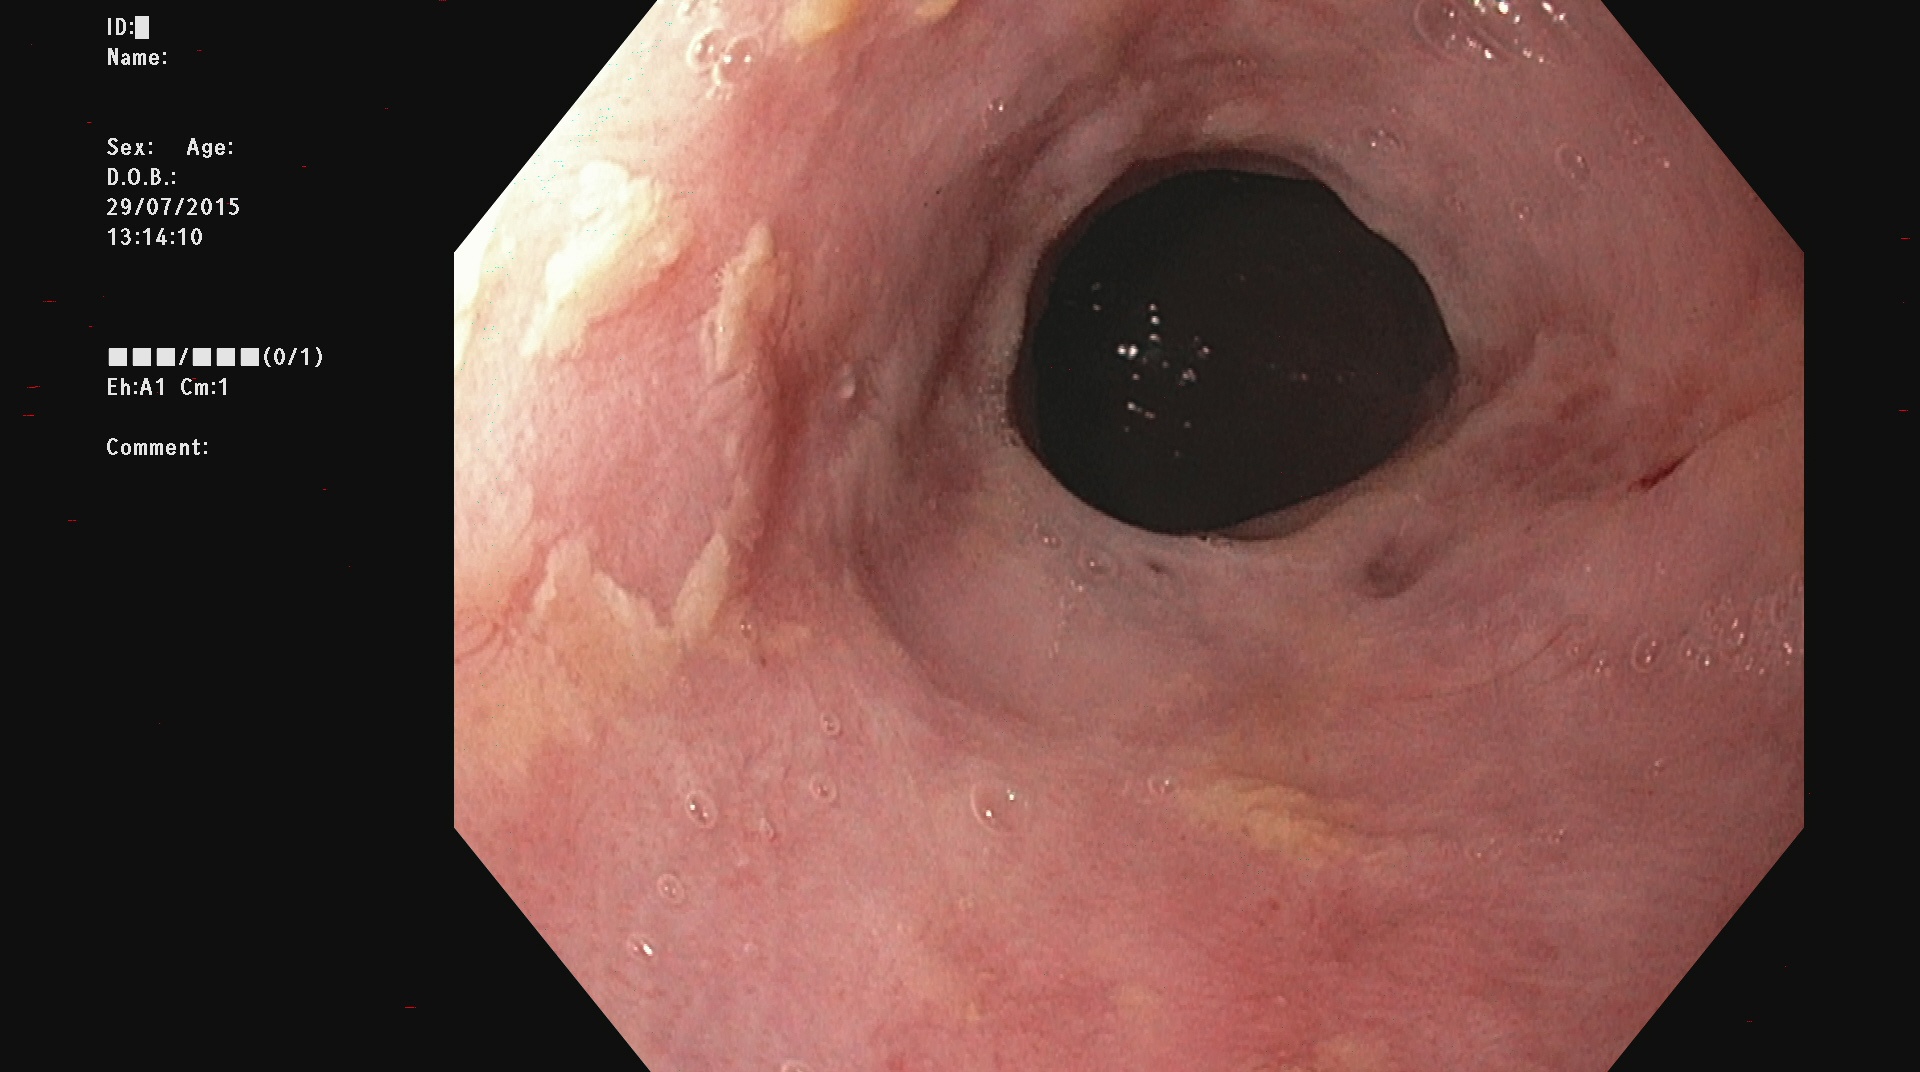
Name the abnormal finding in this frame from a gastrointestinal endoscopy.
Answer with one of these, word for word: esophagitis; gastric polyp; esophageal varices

esophagitis